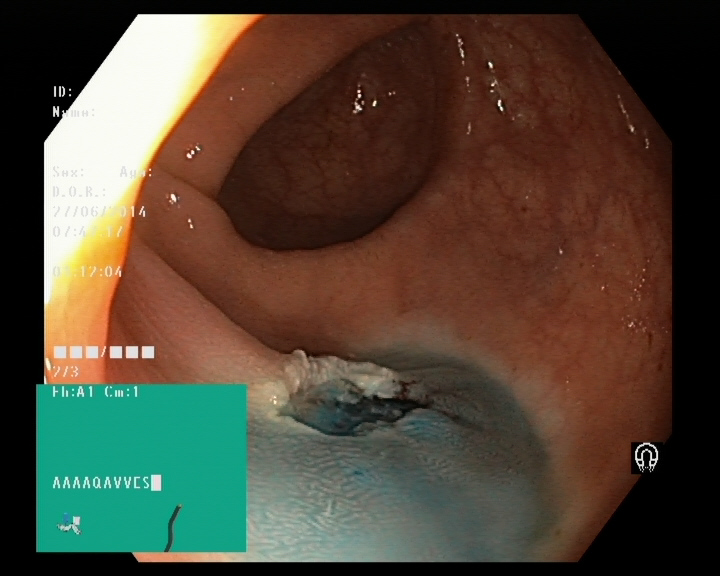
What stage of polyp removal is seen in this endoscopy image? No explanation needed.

dyed resection margin (post-polypectomy)